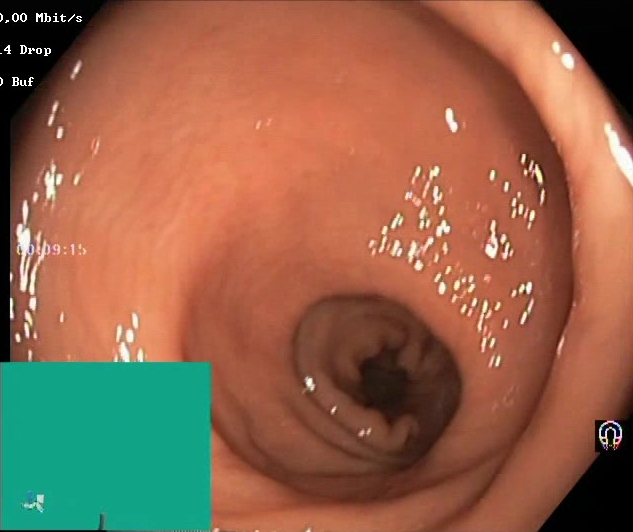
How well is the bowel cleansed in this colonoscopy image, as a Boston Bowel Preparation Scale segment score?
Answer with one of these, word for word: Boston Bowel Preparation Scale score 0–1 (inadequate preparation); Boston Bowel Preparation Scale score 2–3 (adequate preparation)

Boston Bowel Preparation Scale score 2–3 (adequate preparation)